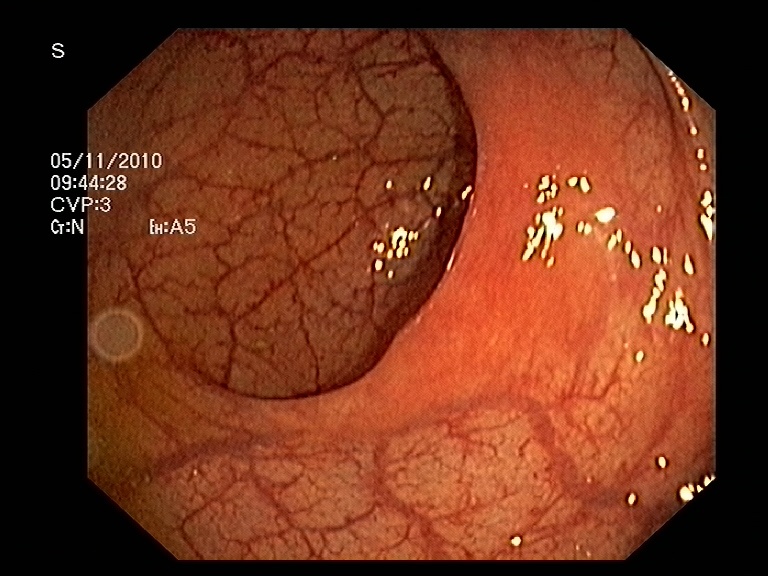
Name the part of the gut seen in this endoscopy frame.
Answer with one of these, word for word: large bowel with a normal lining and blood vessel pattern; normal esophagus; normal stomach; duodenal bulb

large bowel with a normal lining and blood vessel pattern